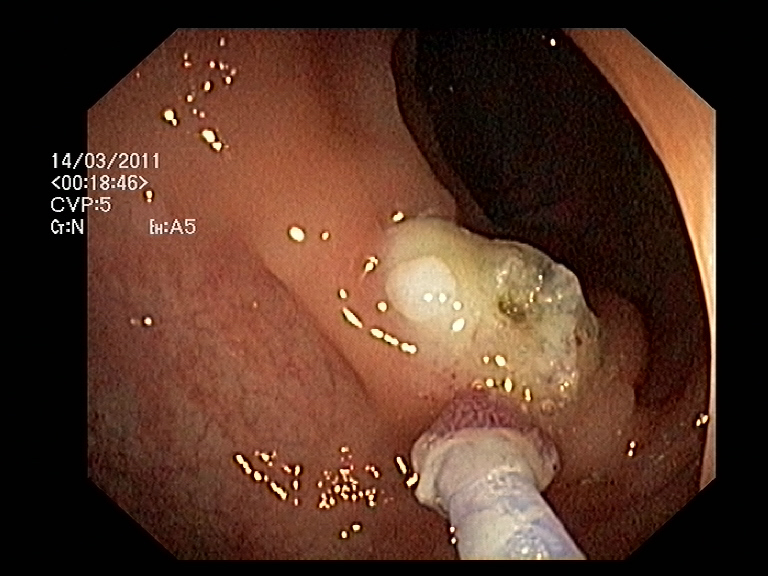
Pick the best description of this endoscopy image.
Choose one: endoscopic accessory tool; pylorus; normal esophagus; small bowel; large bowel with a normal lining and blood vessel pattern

endoscopic accessory tool